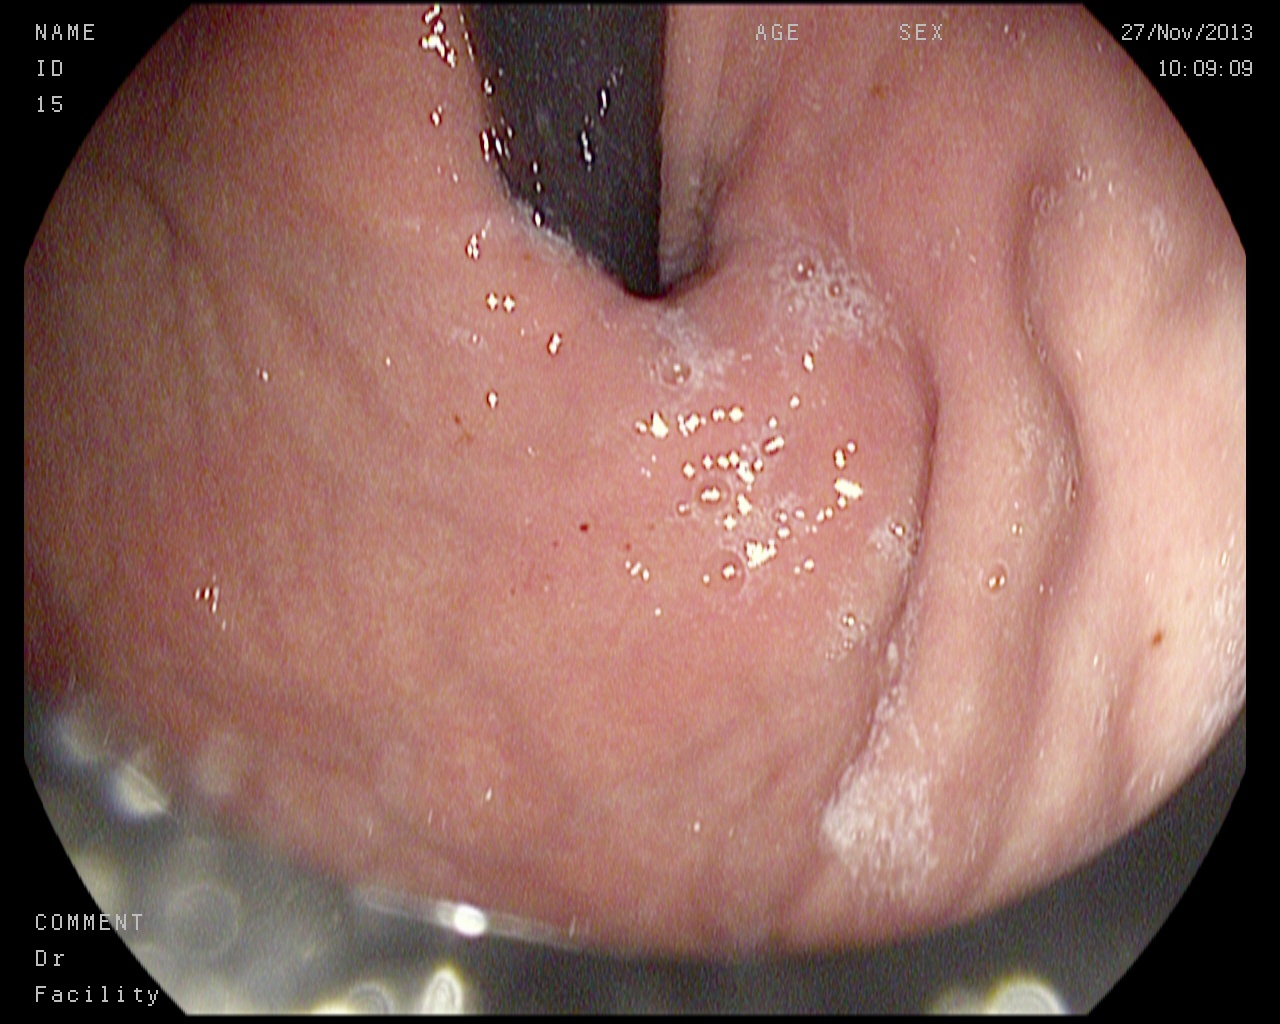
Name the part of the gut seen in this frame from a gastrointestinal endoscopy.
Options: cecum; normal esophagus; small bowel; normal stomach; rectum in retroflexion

normal stomach